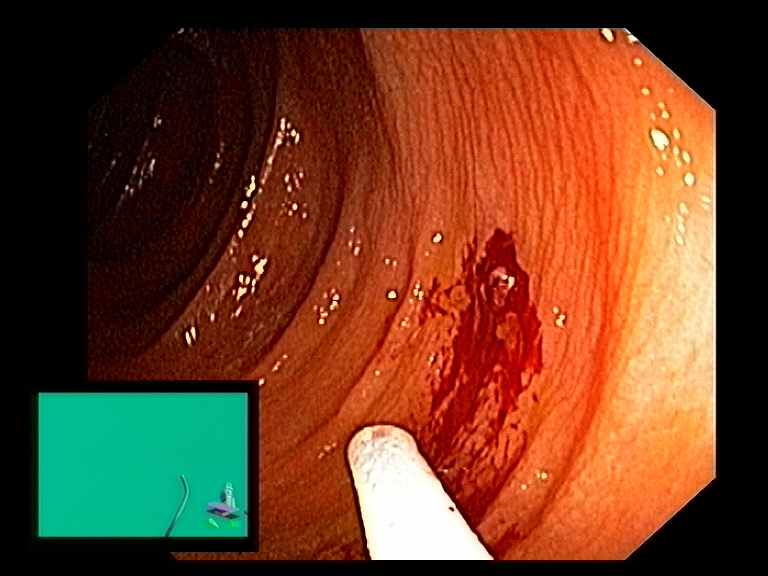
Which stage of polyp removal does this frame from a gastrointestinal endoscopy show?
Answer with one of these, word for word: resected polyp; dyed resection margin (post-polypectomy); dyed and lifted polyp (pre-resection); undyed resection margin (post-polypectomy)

resected polyp